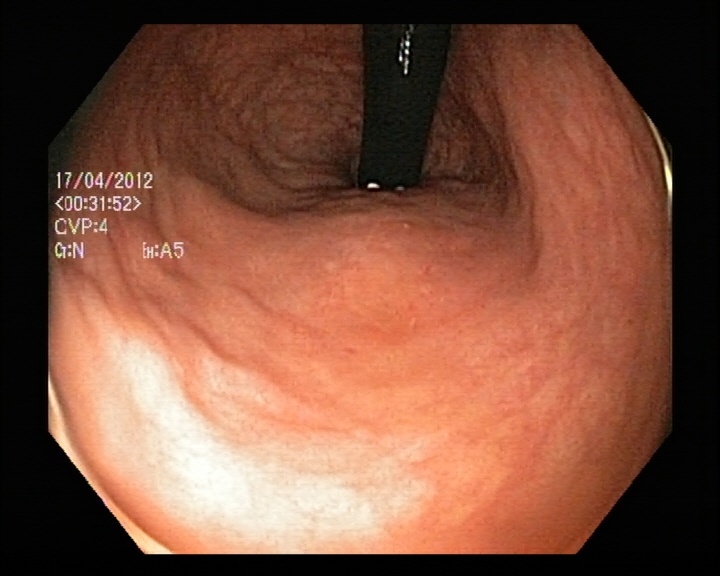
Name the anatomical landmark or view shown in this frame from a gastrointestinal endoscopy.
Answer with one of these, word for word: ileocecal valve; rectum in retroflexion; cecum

rectum in retroflexion